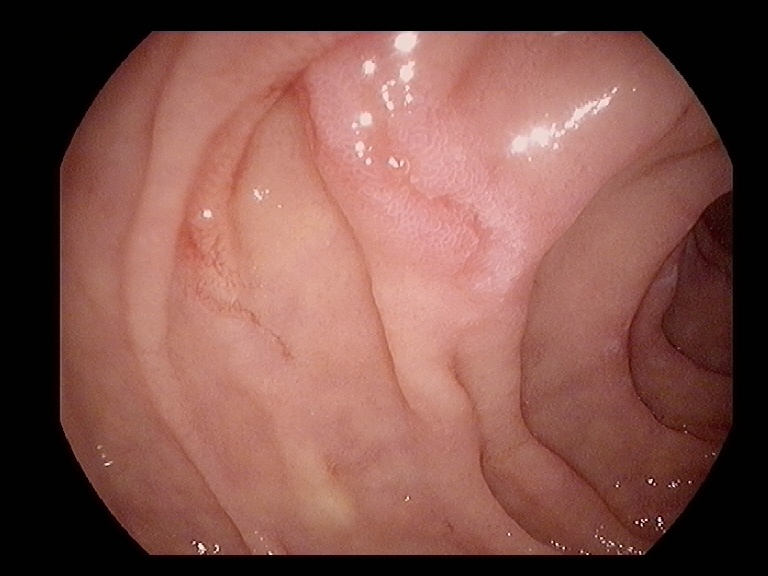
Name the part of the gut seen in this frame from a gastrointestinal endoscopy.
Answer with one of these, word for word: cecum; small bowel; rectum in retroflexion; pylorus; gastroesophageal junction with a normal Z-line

small bowel